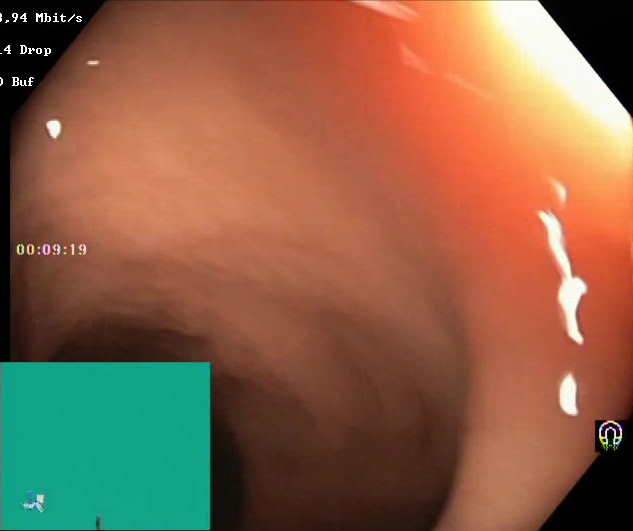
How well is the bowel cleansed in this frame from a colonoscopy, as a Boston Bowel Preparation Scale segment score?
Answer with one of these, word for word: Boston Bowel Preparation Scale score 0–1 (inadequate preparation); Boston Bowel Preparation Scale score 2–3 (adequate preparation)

Boston Bowel Preparation Scale score 2–3 (adequate preparation)